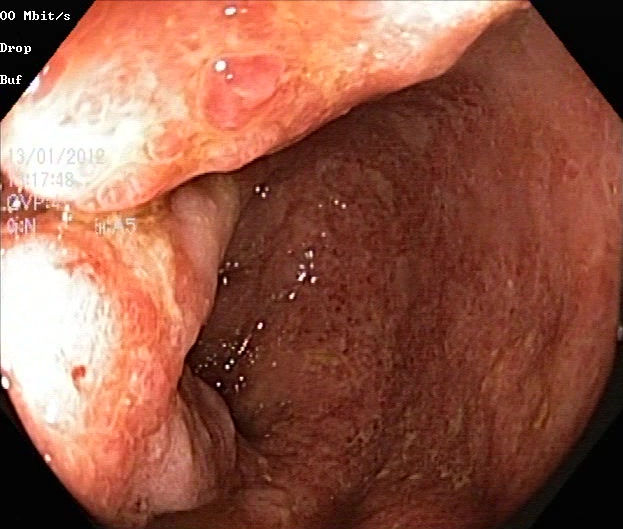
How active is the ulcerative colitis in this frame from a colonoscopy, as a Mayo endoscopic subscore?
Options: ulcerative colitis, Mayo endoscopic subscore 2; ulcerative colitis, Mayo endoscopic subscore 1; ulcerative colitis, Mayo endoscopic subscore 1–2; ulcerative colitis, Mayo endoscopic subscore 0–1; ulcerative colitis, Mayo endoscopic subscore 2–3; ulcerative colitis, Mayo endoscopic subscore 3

ulcerative colitis, Mayo endoscopic subscore 2